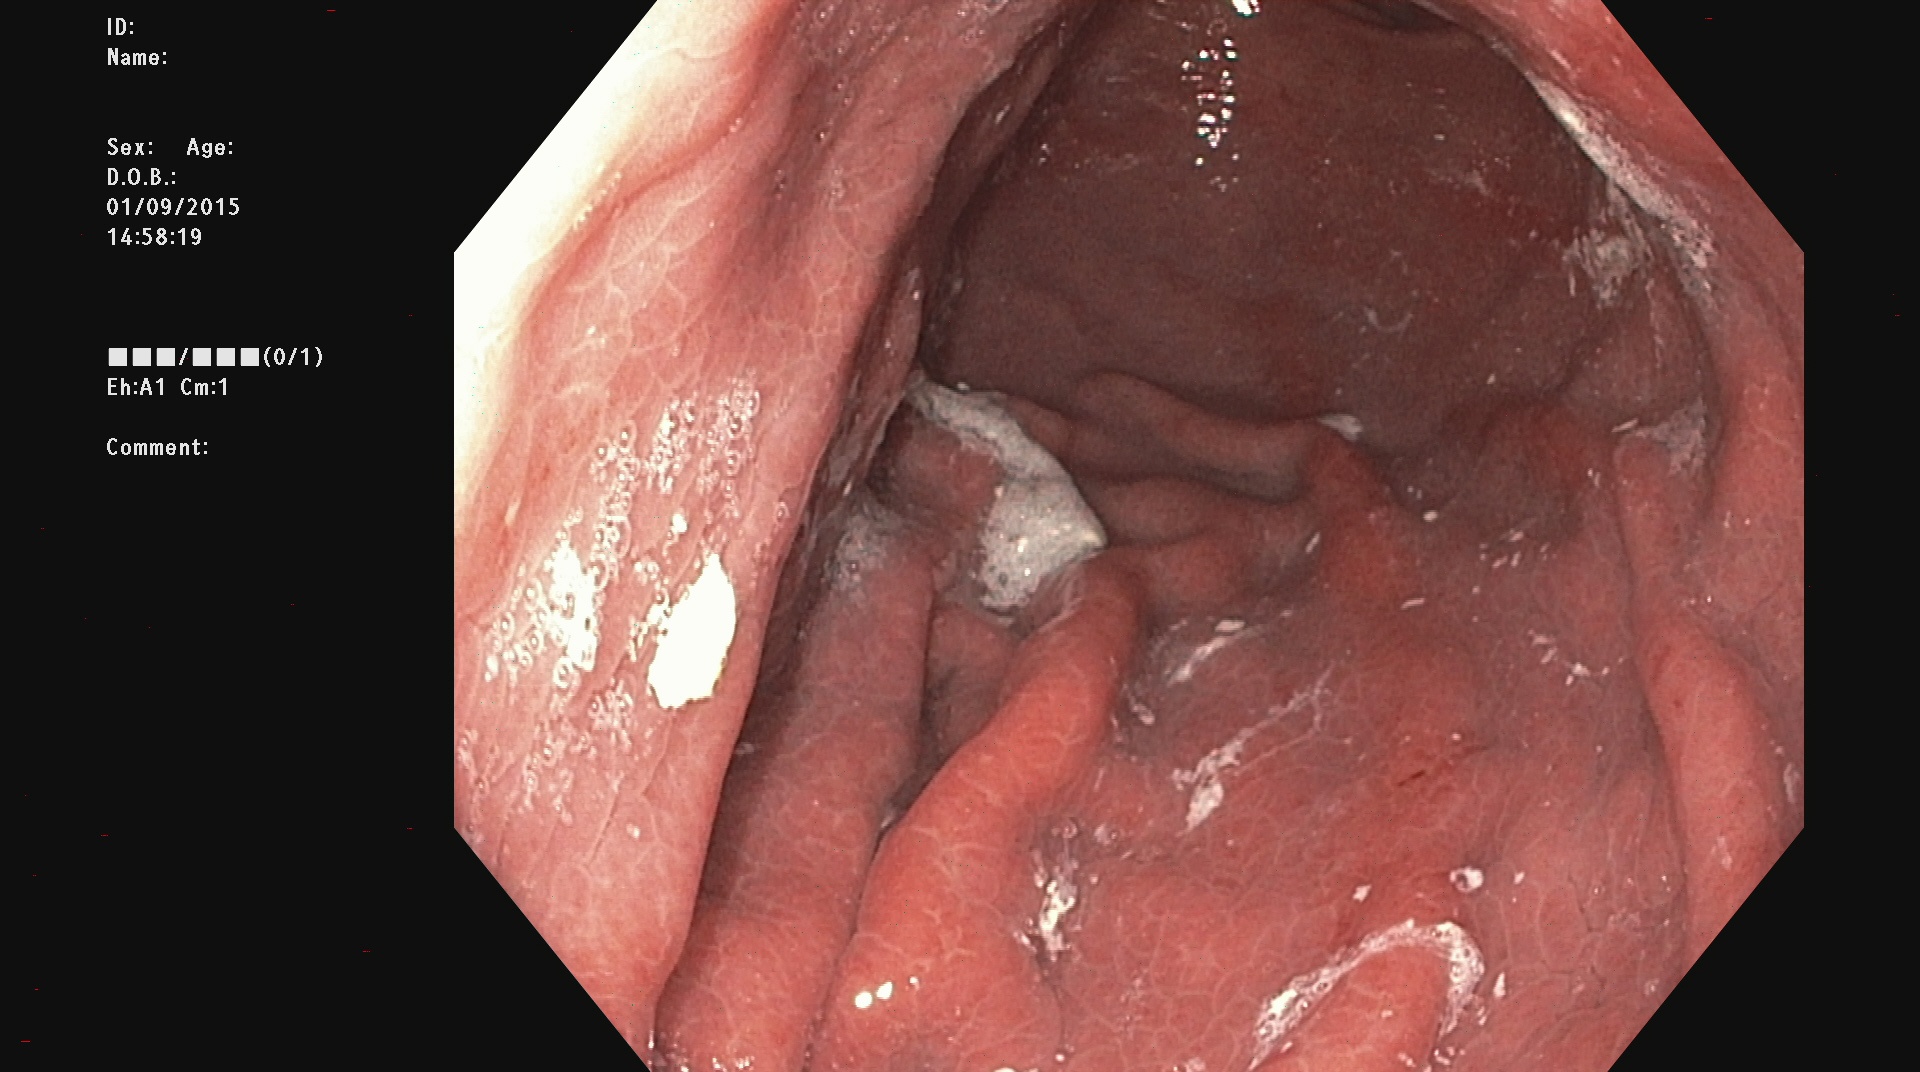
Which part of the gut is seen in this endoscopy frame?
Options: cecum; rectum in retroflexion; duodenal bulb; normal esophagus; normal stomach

normal stomach